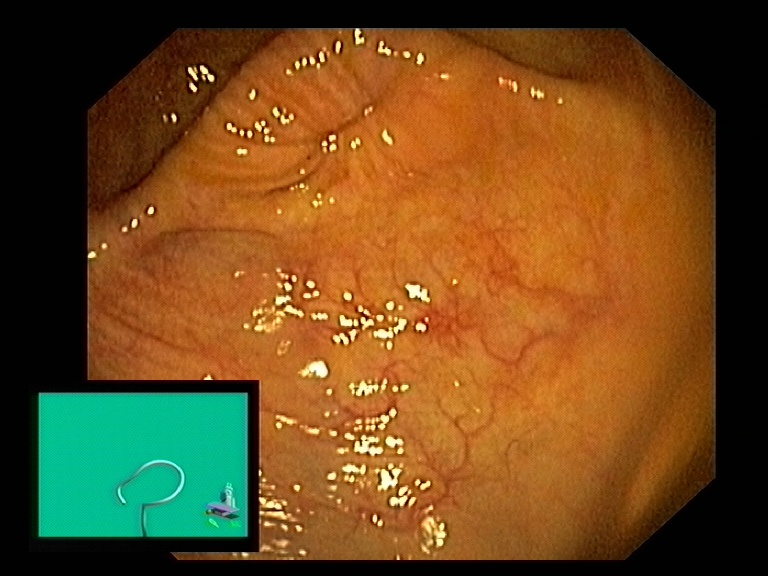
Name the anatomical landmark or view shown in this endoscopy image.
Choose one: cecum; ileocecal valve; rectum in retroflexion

cecum